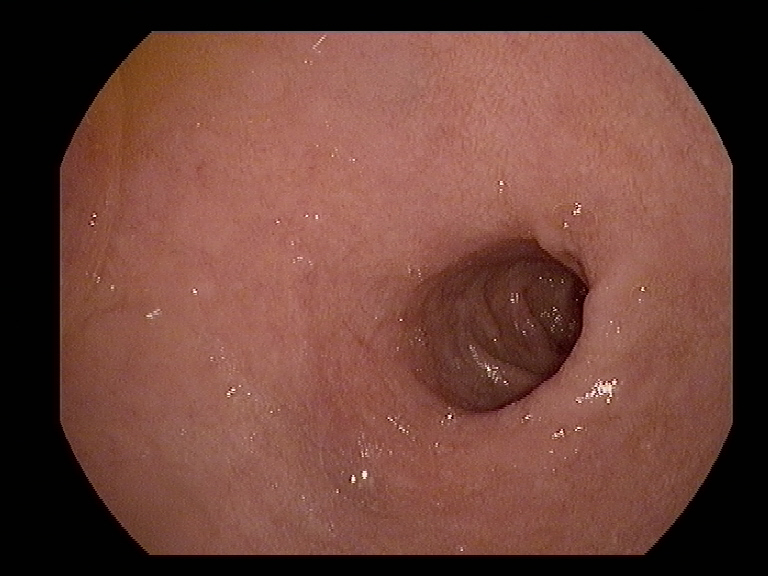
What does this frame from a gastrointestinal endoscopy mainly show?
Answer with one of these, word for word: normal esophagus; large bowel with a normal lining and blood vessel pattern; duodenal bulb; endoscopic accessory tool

duodenal bulb